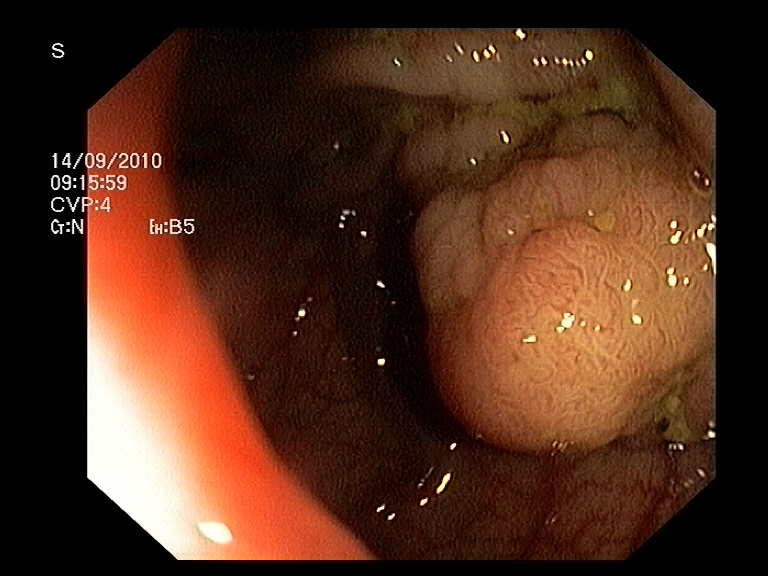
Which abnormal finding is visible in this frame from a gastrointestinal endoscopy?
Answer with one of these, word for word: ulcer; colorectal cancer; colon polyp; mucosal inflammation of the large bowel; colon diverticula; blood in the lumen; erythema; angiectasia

colon polyp